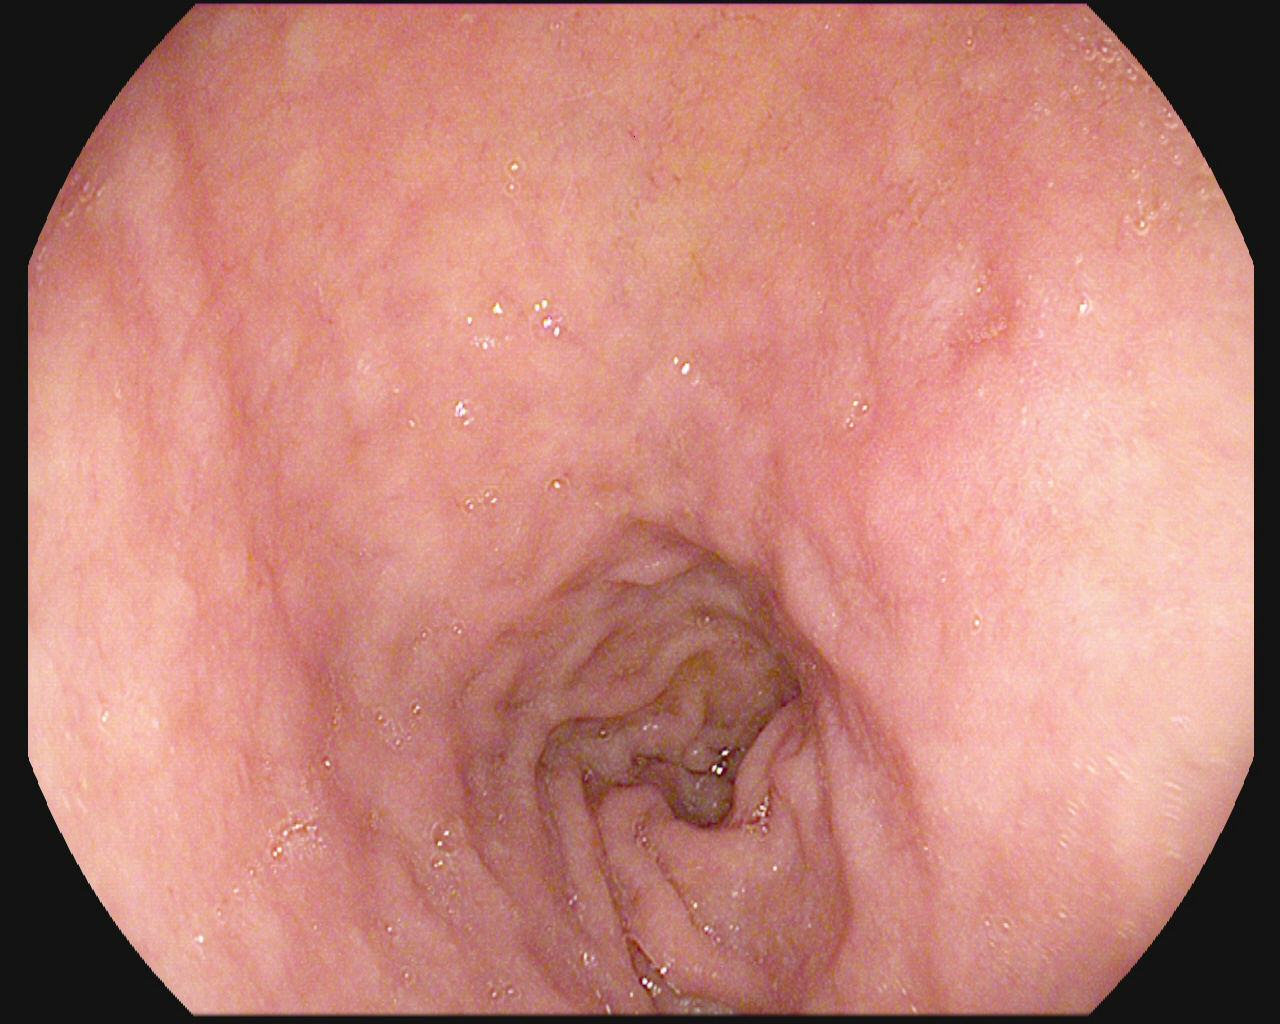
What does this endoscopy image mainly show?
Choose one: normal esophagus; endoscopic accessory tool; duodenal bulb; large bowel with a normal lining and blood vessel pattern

duodenal bulb